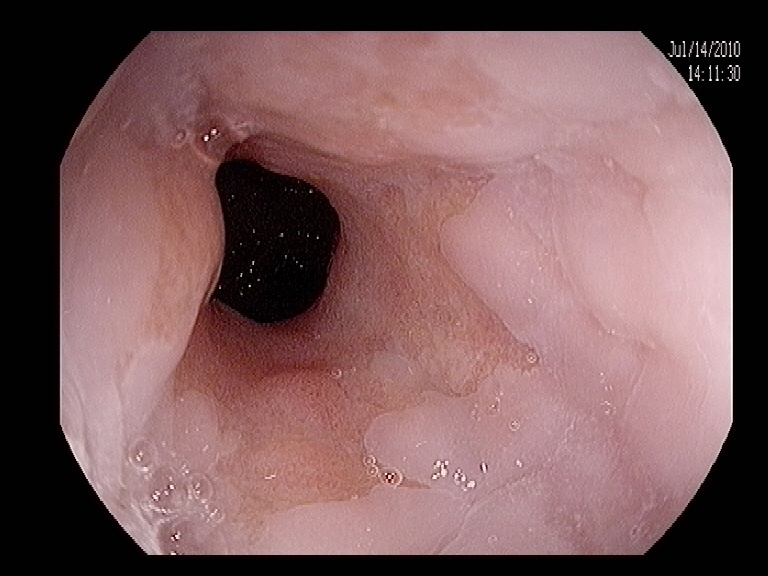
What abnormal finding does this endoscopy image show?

Barrett's esophagus